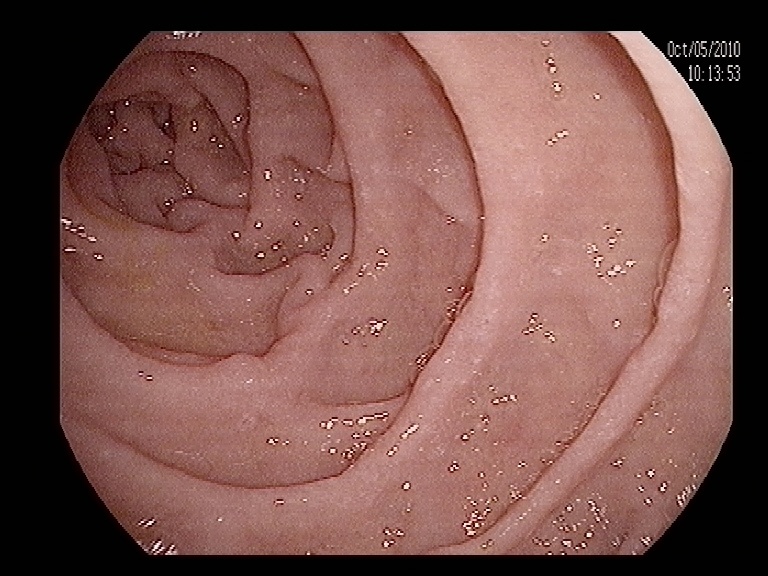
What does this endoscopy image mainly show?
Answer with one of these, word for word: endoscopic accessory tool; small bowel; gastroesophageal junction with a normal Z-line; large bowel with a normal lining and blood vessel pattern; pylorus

small bowel